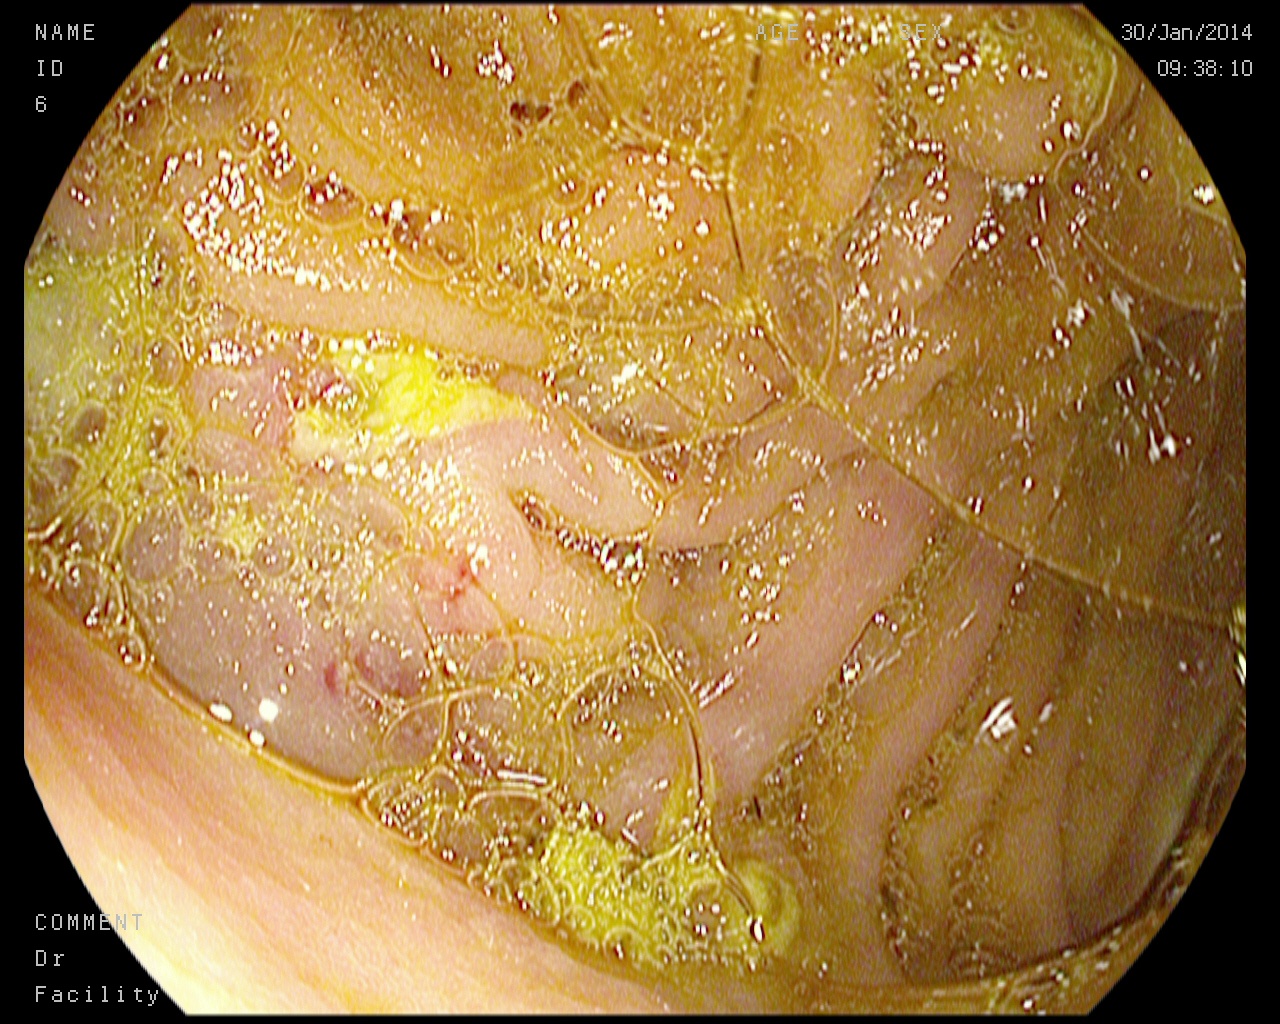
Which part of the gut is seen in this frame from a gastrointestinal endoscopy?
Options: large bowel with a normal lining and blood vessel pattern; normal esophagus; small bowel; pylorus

small bowel